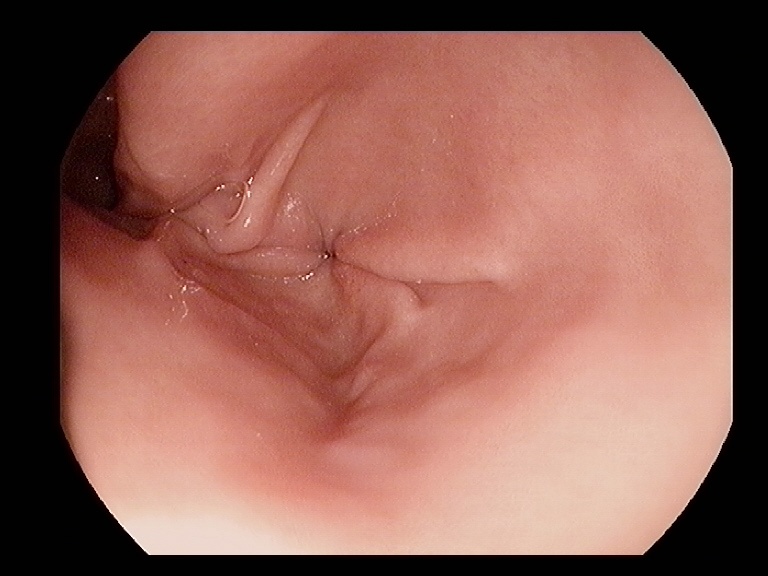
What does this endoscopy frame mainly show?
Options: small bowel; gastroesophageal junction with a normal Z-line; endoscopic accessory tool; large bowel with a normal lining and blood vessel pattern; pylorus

pylorus